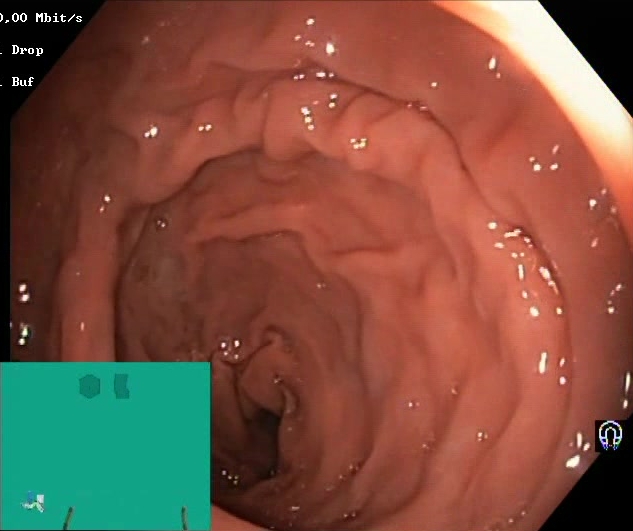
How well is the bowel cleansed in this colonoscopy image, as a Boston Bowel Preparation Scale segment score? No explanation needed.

Boston Bowel Preparation Scale score 2–3 (adequate preparation)